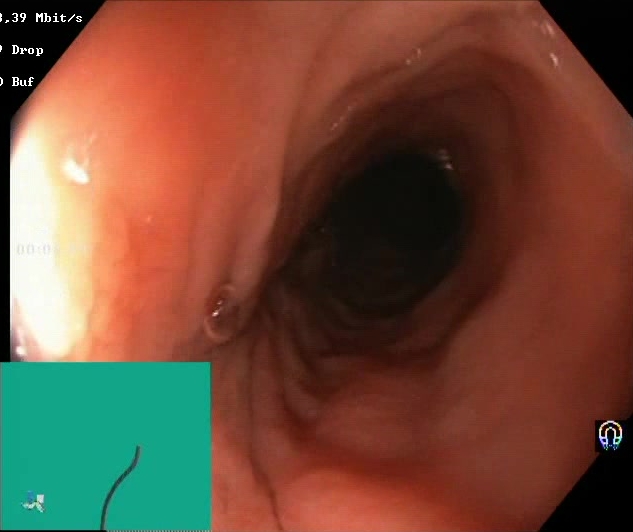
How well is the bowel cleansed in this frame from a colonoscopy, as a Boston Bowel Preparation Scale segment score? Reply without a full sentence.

Boston Bowel Preparation Scale score 2–3 (adequate preparation)